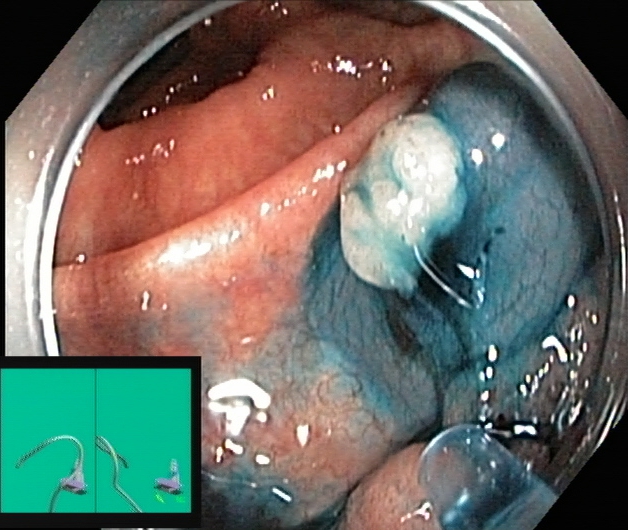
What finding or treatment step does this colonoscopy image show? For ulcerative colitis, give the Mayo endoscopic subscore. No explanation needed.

dyed and lifted polyp (pre-resection)